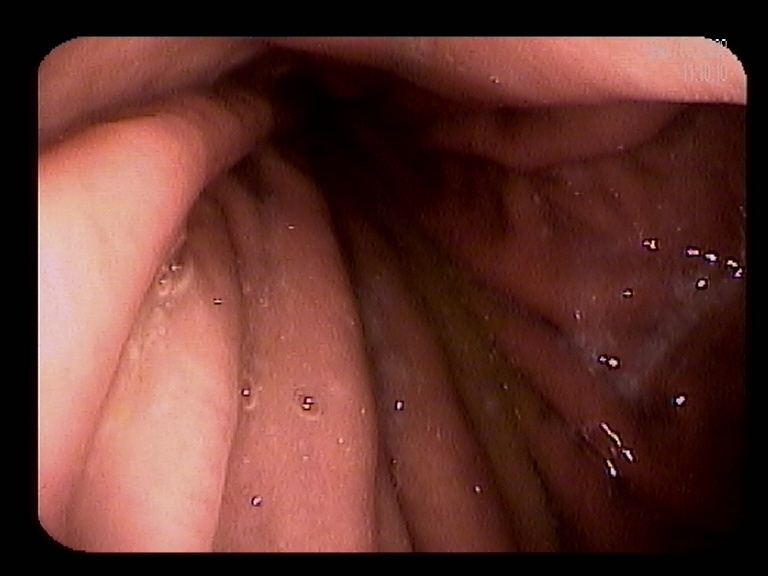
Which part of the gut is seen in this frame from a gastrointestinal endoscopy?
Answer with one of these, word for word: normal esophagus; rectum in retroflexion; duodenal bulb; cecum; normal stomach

normal stomach